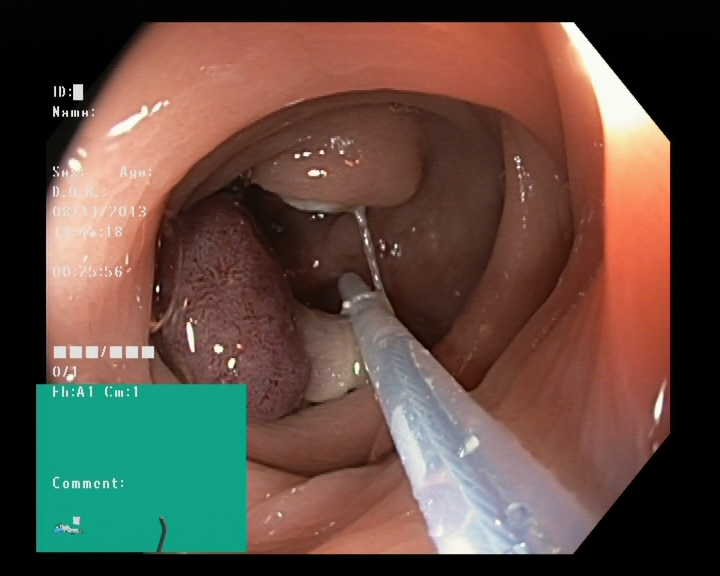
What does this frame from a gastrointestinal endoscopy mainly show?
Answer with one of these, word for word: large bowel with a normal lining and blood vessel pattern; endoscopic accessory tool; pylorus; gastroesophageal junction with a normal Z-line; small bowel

endoscopic accessory tool